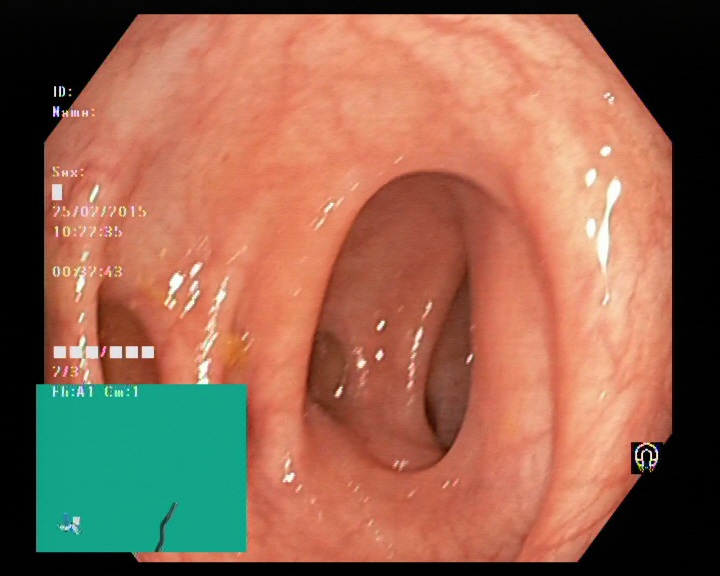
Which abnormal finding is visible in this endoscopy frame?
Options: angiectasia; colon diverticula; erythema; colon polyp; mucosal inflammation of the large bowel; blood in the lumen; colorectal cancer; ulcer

colon diverticula